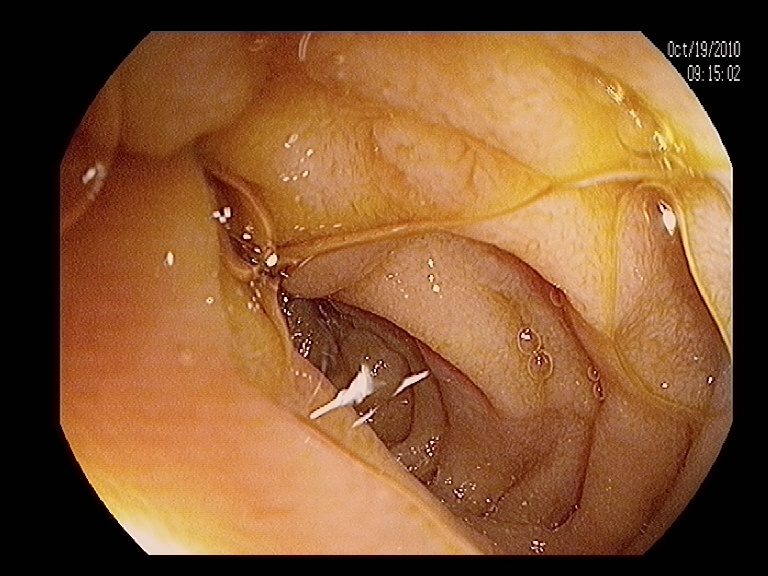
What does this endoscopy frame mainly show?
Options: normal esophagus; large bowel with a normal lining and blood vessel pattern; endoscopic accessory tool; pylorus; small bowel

small bowel